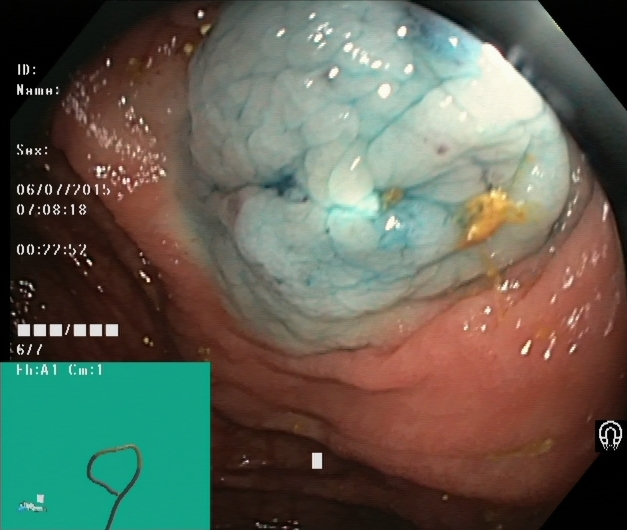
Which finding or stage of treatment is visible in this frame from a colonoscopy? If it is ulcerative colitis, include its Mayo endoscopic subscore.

dyed and lifted polyp (pre-resection)